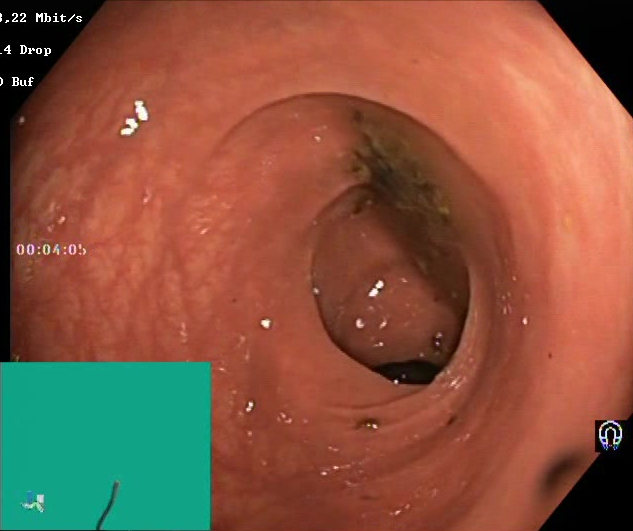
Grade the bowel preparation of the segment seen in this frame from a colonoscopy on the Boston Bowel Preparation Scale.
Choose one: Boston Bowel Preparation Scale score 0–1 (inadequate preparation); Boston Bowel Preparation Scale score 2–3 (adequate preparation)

Boston Bowel Preparation Scale score 0–1 (inadequate preparation)